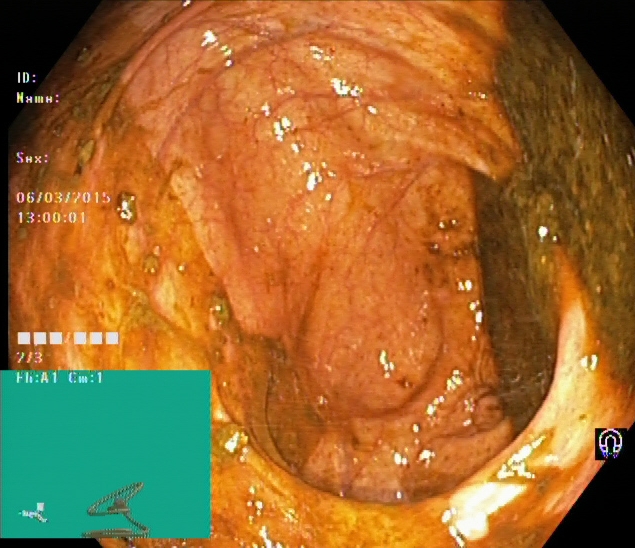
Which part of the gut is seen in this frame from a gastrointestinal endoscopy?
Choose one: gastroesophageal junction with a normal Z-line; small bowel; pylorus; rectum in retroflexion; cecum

cecum